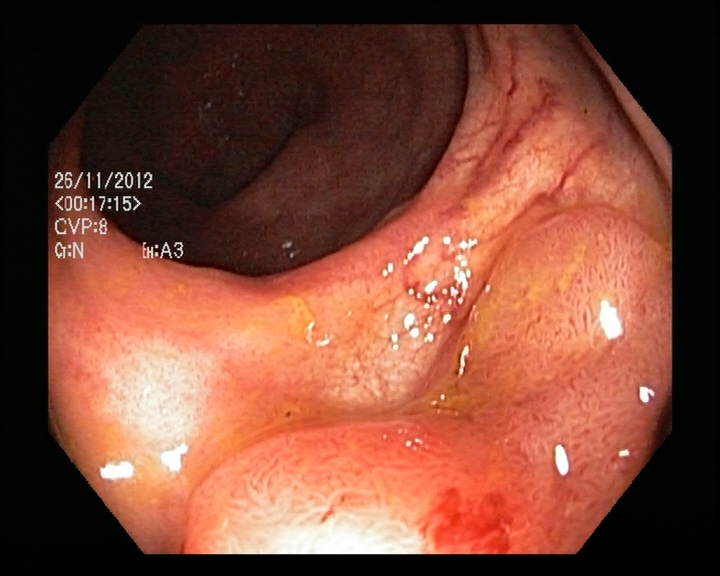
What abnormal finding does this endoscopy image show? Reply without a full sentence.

colon polyp